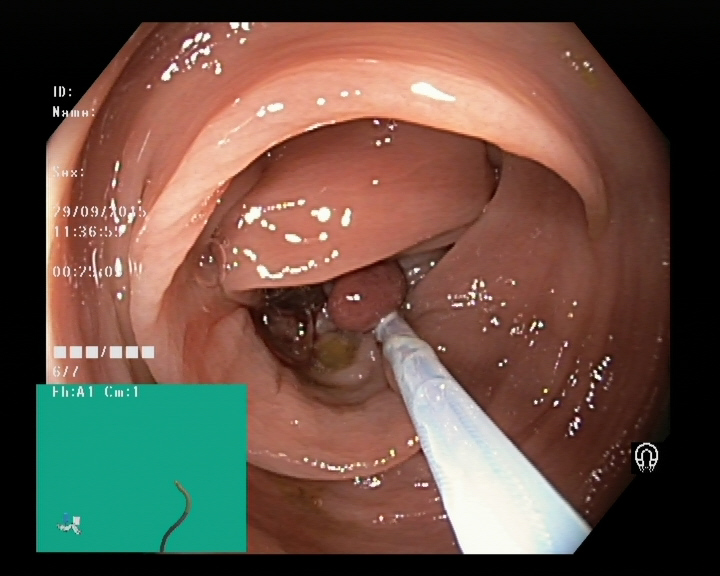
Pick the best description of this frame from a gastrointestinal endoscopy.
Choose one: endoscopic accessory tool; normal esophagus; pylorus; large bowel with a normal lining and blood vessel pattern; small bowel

endoscopic accessory tool